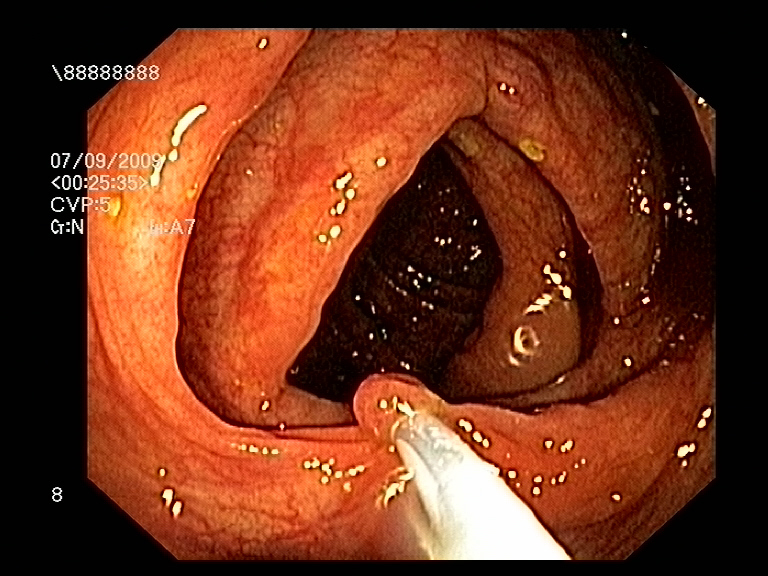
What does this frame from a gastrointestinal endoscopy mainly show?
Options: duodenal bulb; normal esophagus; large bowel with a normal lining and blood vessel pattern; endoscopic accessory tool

endoscopic accessory tool